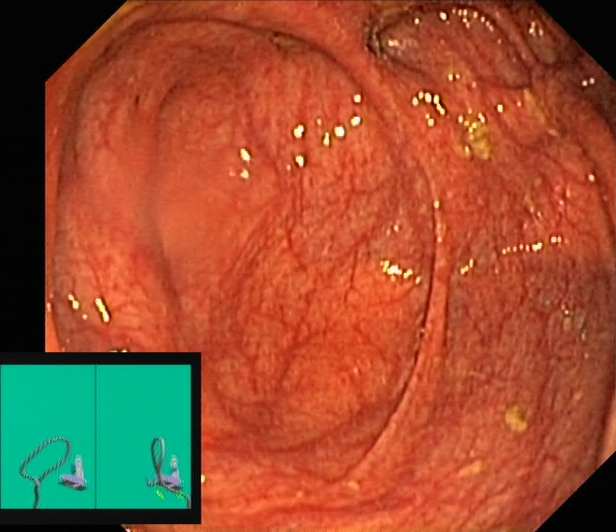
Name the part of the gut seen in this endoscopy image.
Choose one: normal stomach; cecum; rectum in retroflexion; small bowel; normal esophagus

cecum